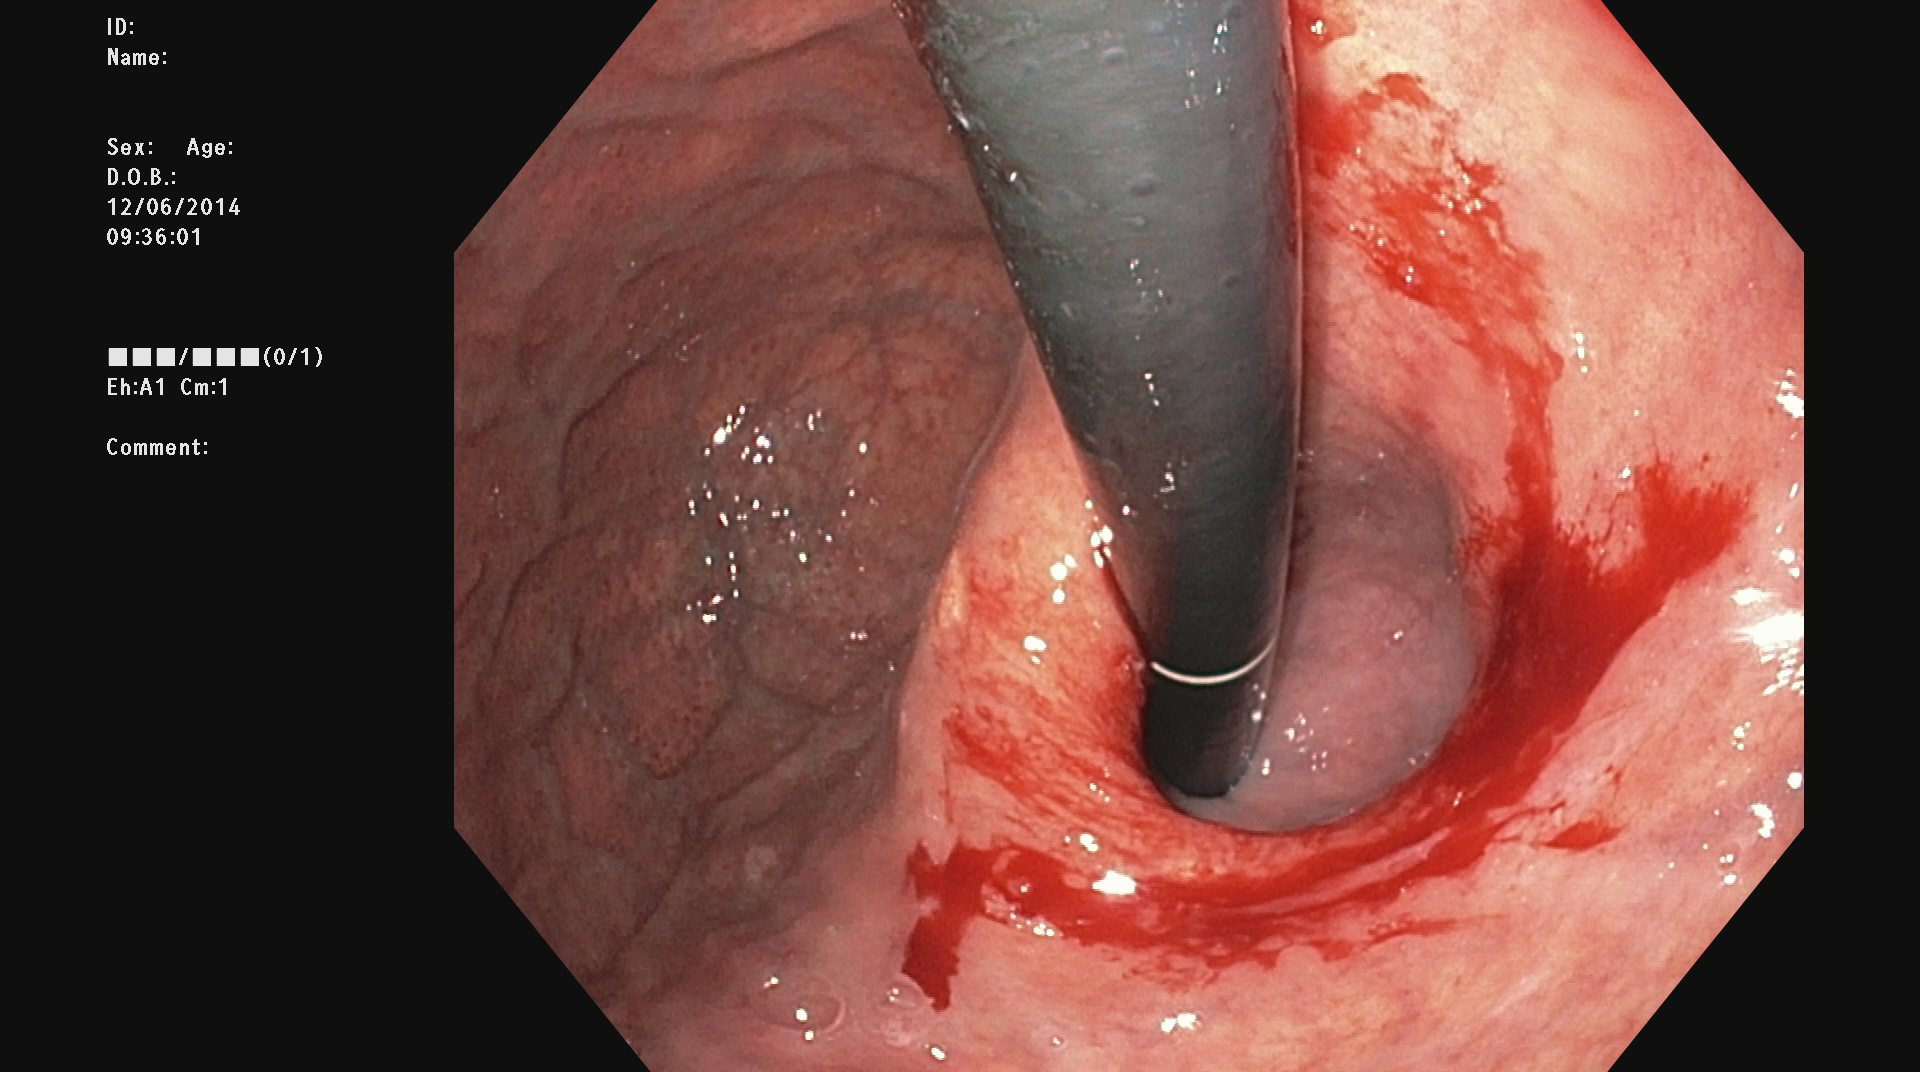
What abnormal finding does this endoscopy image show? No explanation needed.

blood in the lumen